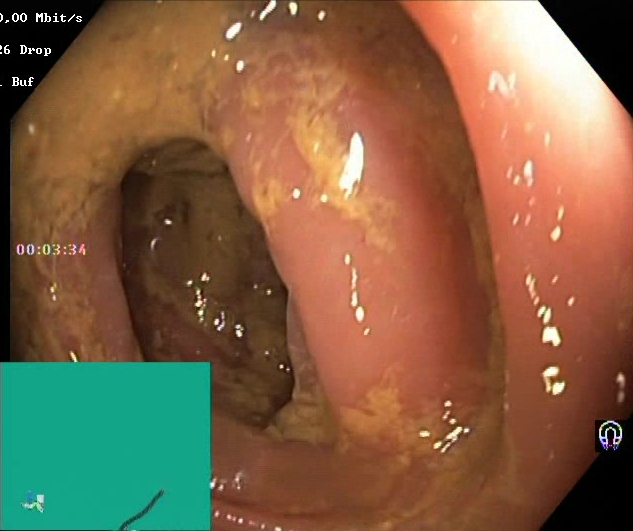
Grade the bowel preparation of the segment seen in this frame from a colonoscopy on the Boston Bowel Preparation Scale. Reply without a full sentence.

Boston Bowel Preparation Scale score 0–1 (inadequate preparation)